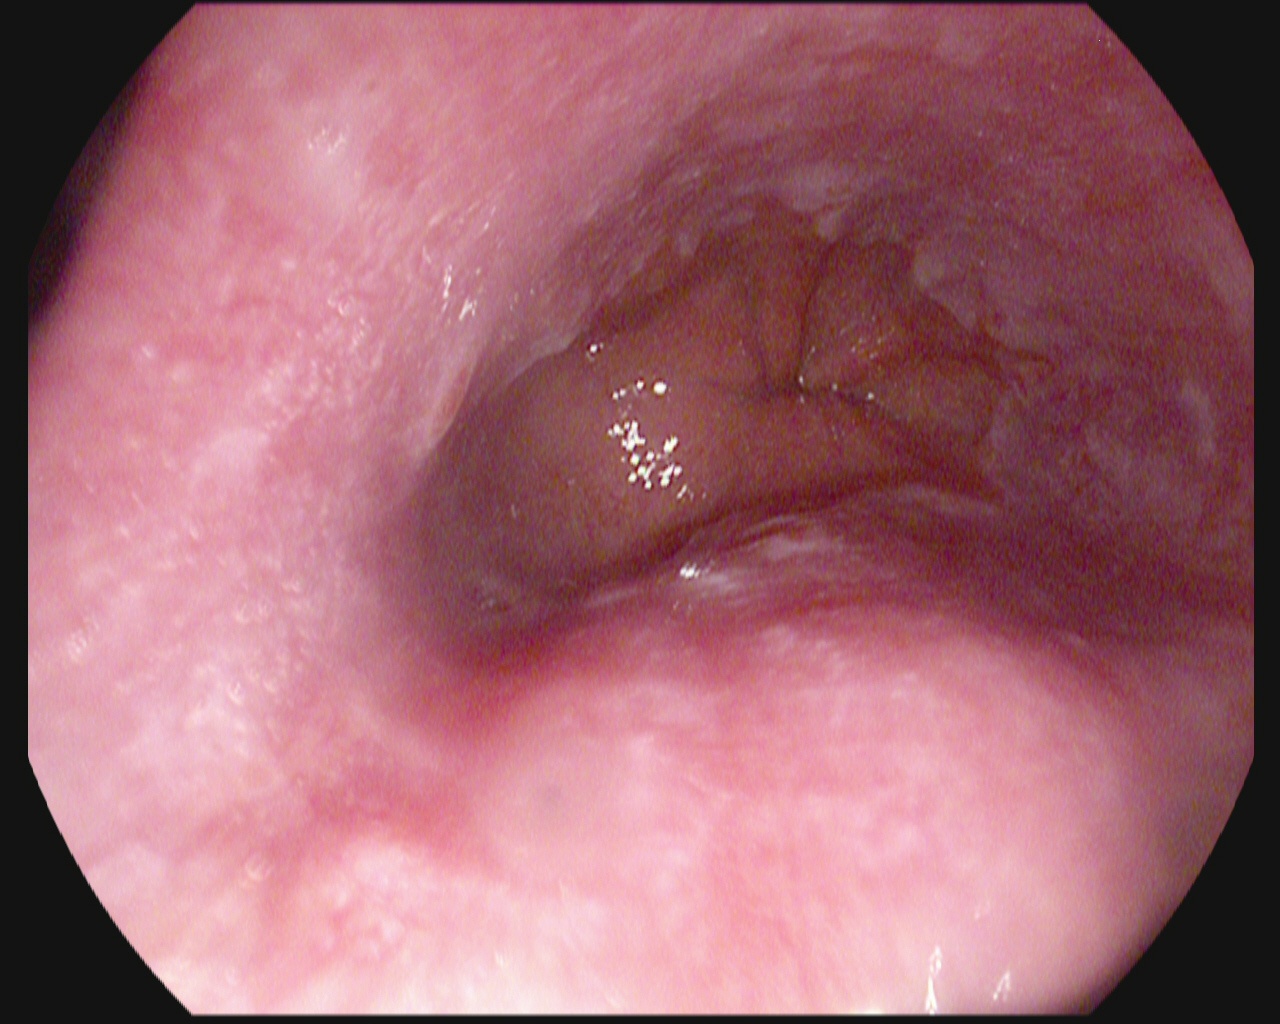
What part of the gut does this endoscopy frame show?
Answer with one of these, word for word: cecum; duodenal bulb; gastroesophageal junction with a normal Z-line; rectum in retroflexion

gastroesophageal junction with a normal Z-line